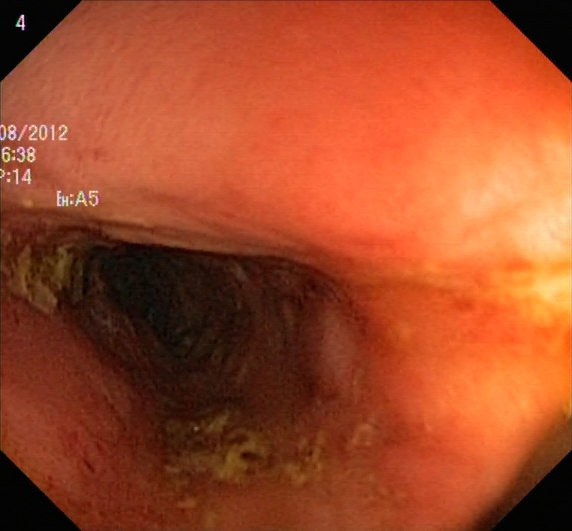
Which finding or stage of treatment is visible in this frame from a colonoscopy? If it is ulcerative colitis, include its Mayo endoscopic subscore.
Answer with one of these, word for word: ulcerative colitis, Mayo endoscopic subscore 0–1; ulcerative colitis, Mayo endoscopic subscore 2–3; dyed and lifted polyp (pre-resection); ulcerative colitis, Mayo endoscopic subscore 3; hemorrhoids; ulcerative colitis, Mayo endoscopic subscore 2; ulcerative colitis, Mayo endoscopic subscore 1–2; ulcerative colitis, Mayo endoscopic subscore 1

ulcerative colitis, Mayo endoscopic subscore 2